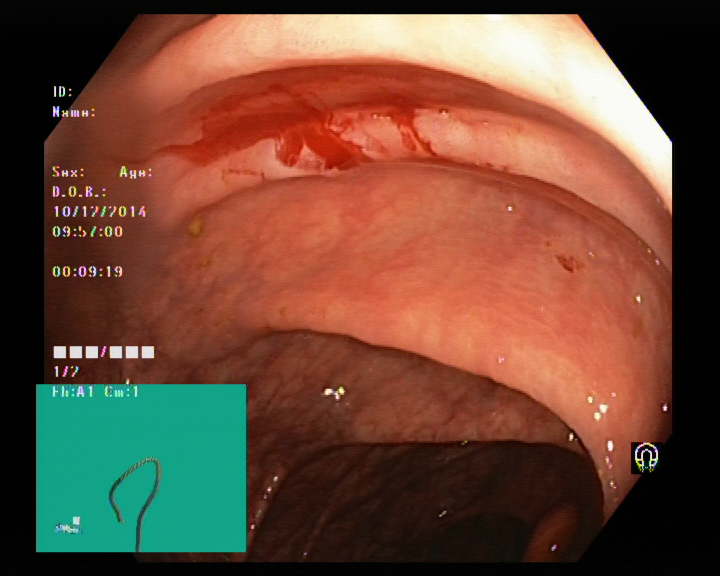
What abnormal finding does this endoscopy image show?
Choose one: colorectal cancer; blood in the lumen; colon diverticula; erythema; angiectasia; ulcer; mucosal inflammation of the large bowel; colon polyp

blood in the lumen